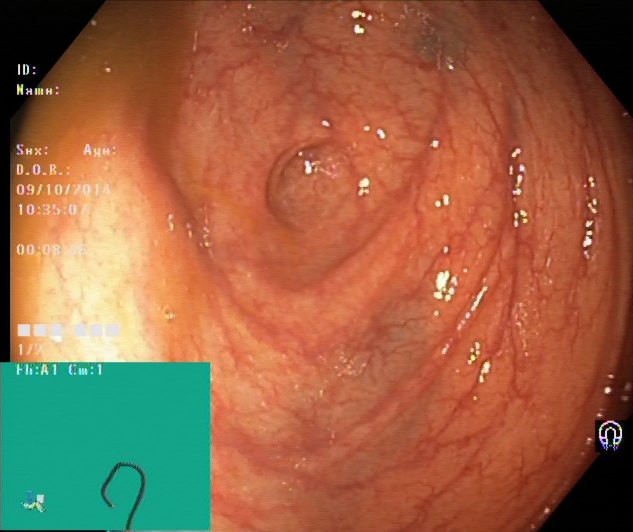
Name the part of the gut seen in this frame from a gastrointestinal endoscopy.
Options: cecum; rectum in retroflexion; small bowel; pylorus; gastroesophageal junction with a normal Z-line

cecum